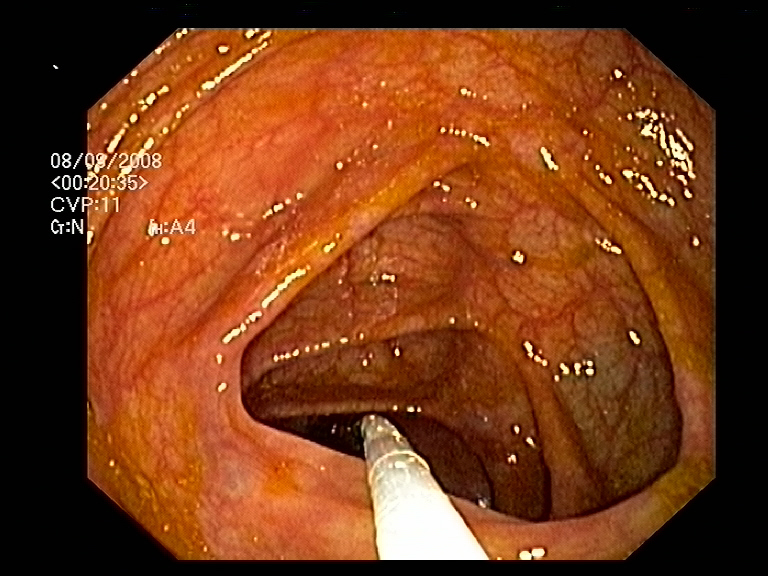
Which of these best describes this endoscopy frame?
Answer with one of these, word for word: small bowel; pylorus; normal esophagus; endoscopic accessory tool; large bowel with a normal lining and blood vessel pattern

endoscopic accessory tool